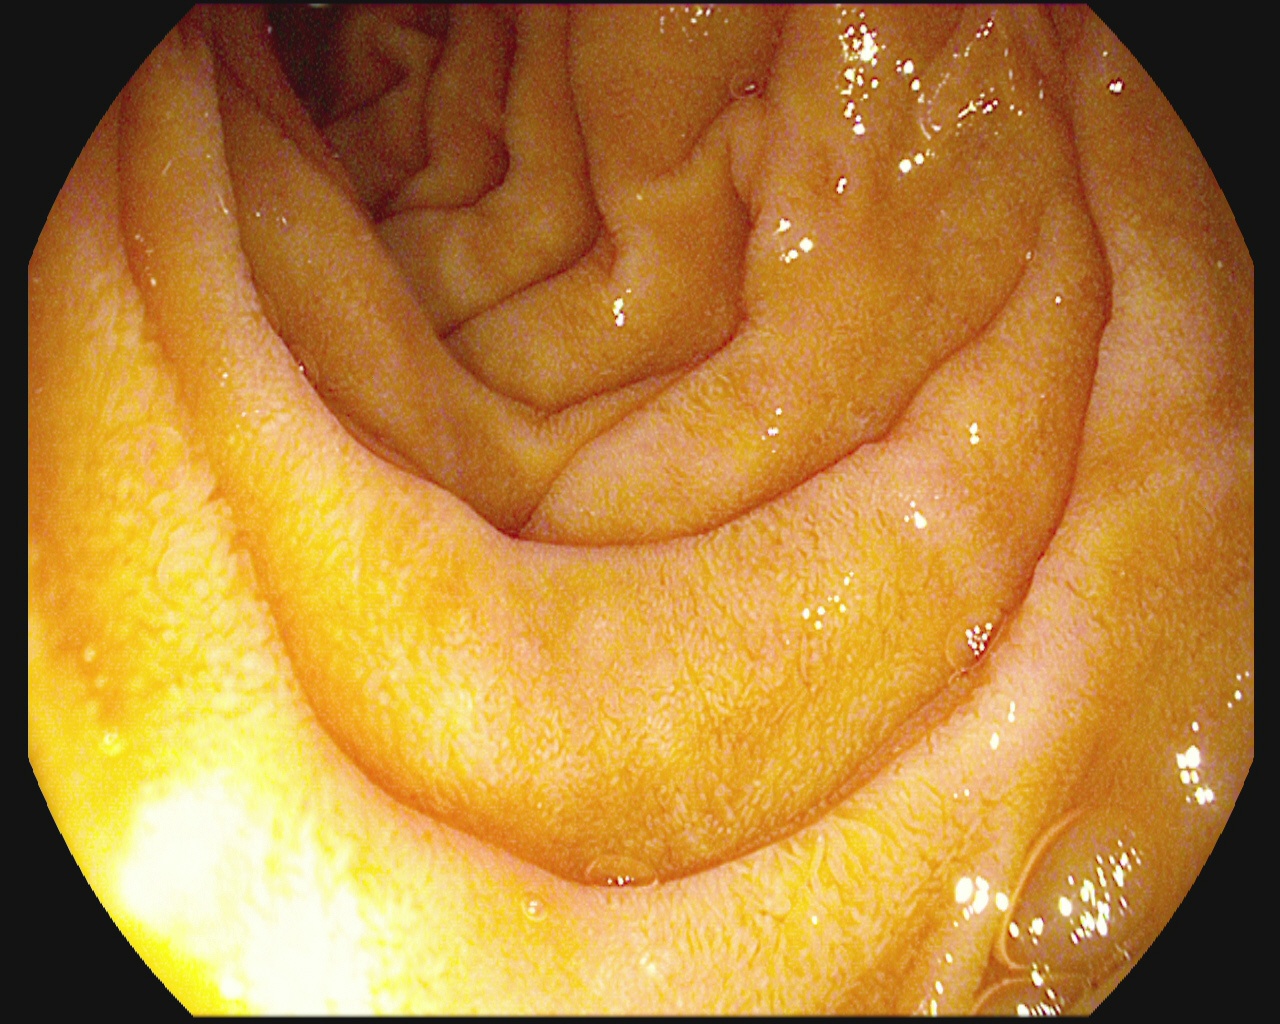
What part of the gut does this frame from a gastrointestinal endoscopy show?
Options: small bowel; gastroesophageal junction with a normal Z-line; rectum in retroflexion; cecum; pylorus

small bowel